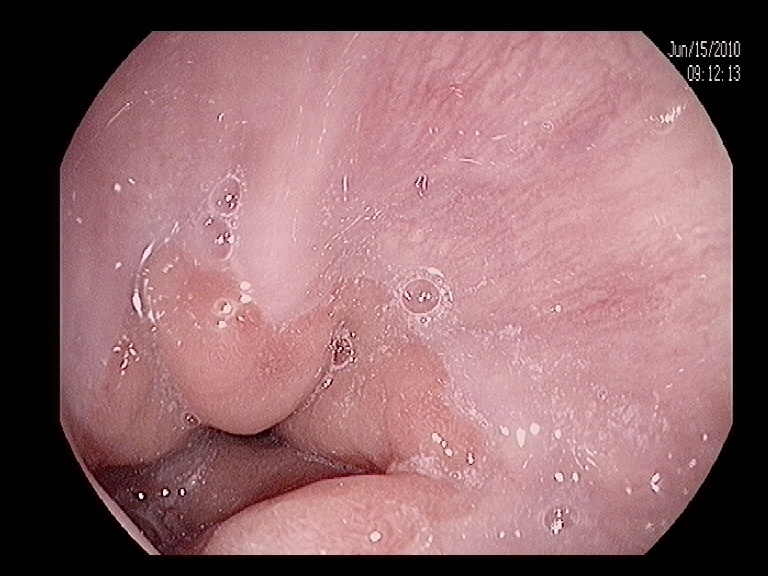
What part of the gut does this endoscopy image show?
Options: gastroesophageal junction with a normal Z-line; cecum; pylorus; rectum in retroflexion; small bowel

gastroesophageal junction with a normal Z-line